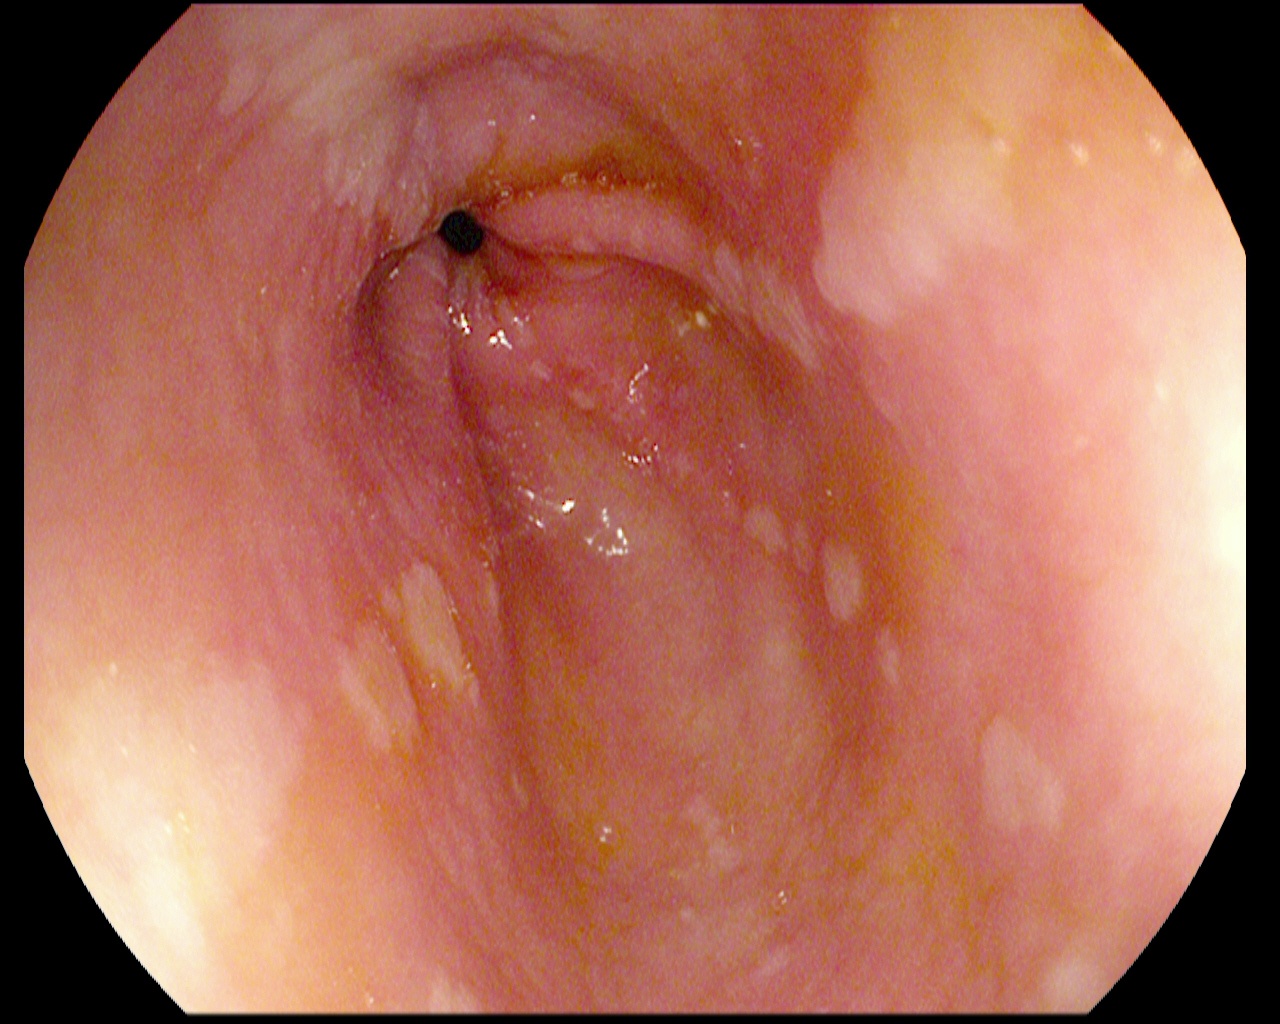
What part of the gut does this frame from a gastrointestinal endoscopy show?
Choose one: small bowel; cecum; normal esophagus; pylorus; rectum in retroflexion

pylorus